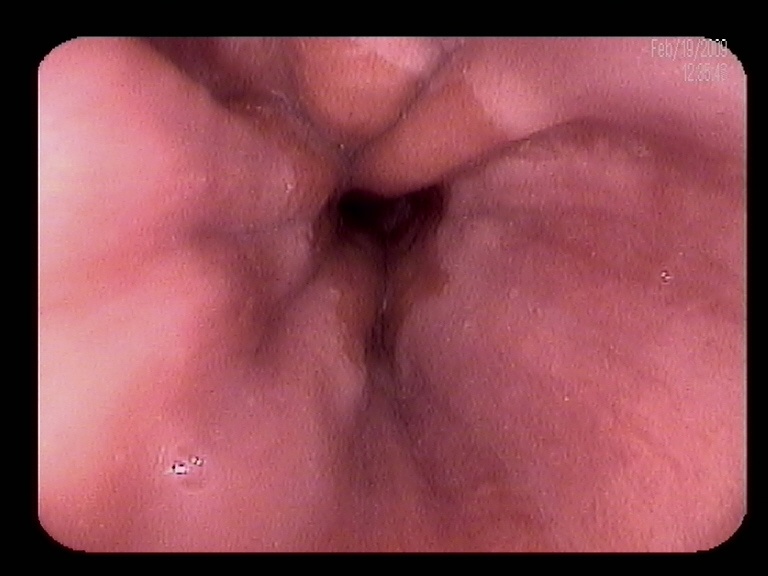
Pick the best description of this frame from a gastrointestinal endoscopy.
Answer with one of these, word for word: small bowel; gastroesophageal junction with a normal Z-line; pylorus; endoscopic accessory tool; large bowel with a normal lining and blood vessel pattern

gastroesophageal junction with a normal Z-line